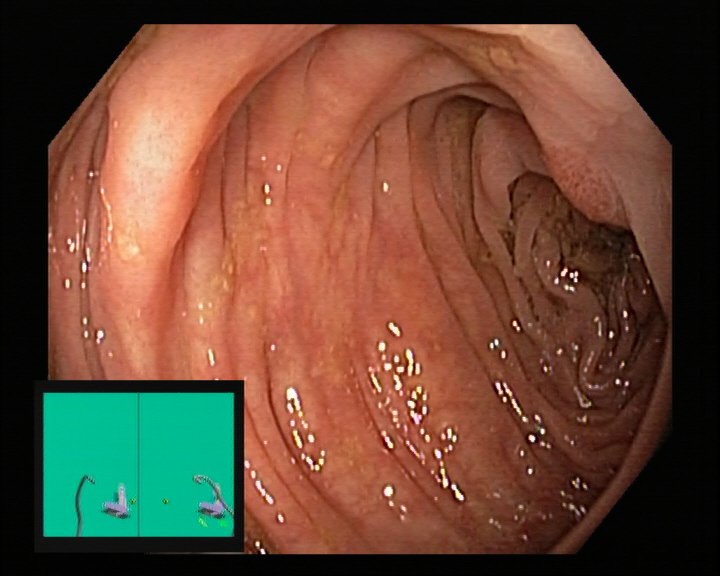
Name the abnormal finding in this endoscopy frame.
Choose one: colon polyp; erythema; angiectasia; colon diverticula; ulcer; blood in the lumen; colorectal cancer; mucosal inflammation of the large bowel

colon polyp